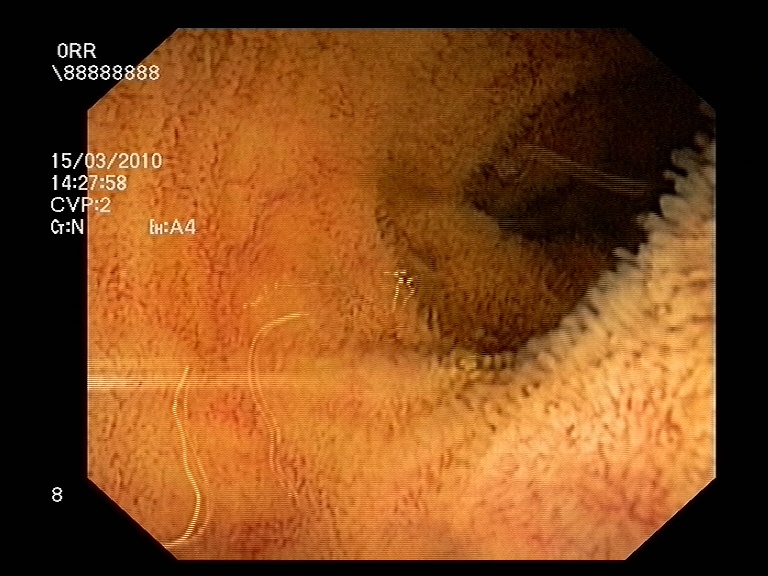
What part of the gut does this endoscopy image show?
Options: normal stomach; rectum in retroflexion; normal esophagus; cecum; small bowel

small bowel